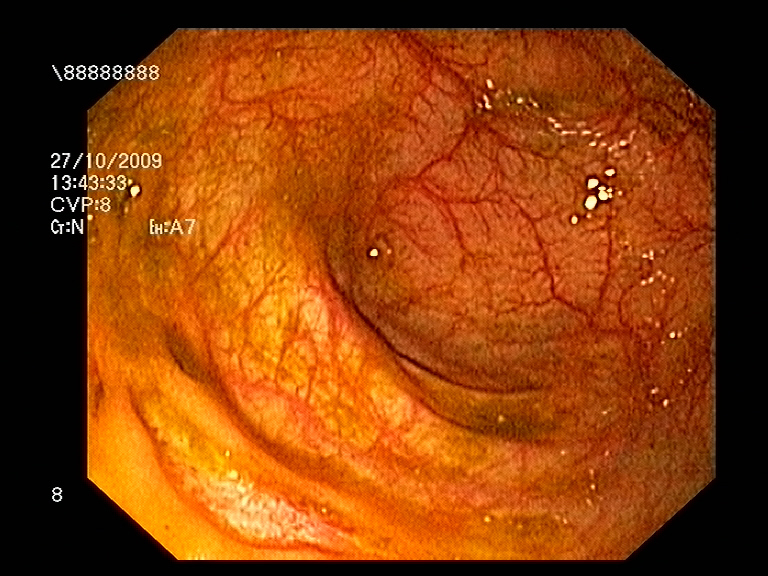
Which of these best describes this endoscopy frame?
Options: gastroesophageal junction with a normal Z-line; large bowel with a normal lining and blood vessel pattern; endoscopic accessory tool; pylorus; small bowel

large bowel with a normal lining and blood vessel pattern